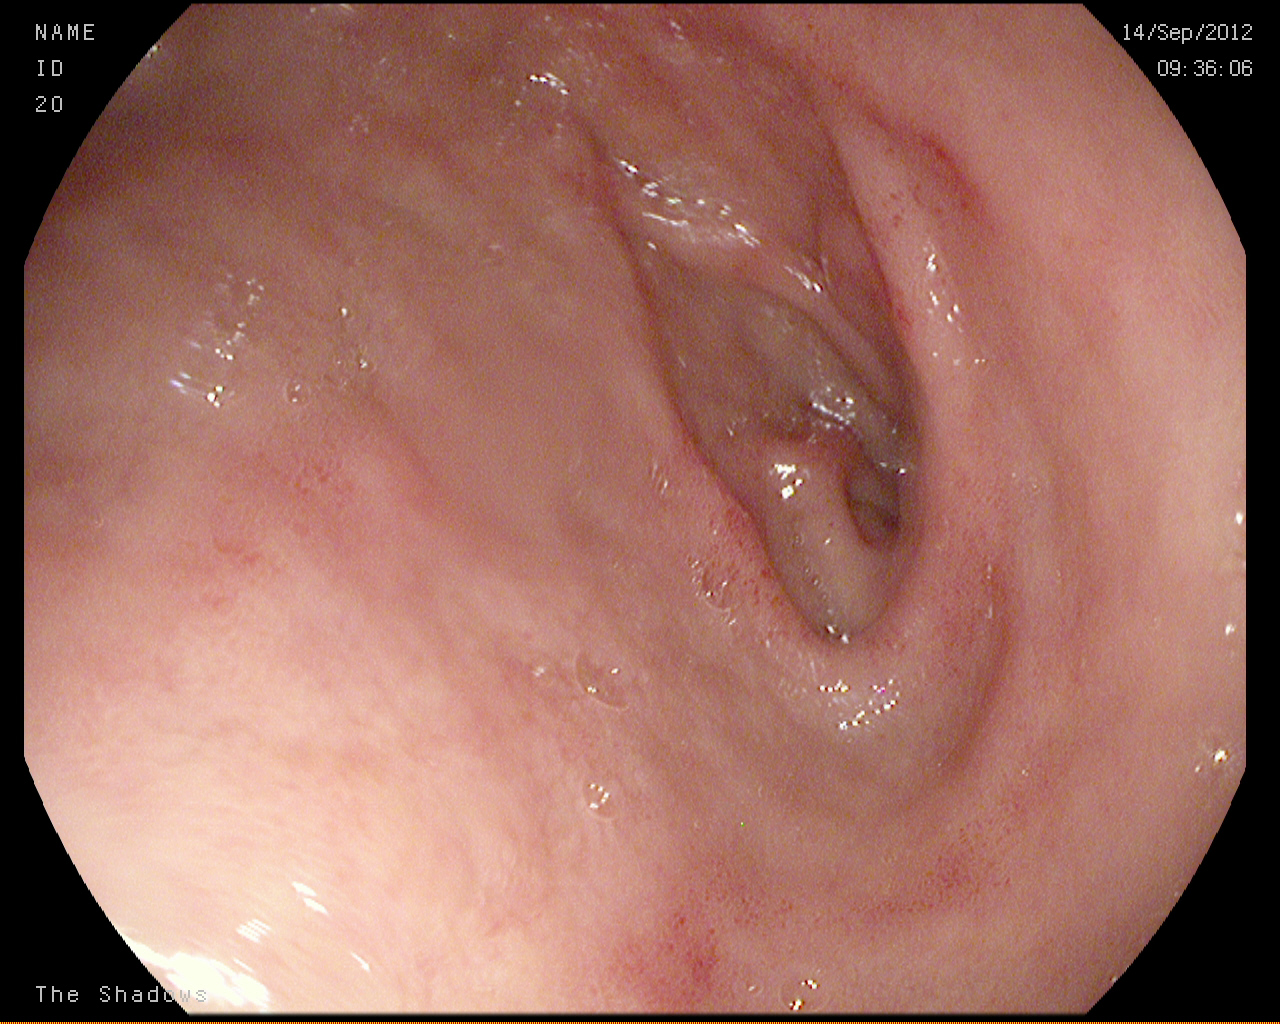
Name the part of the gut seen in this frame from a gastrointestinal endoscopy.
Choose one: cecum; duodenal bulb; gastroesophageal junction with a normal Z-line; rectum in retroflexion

duodenal bulb